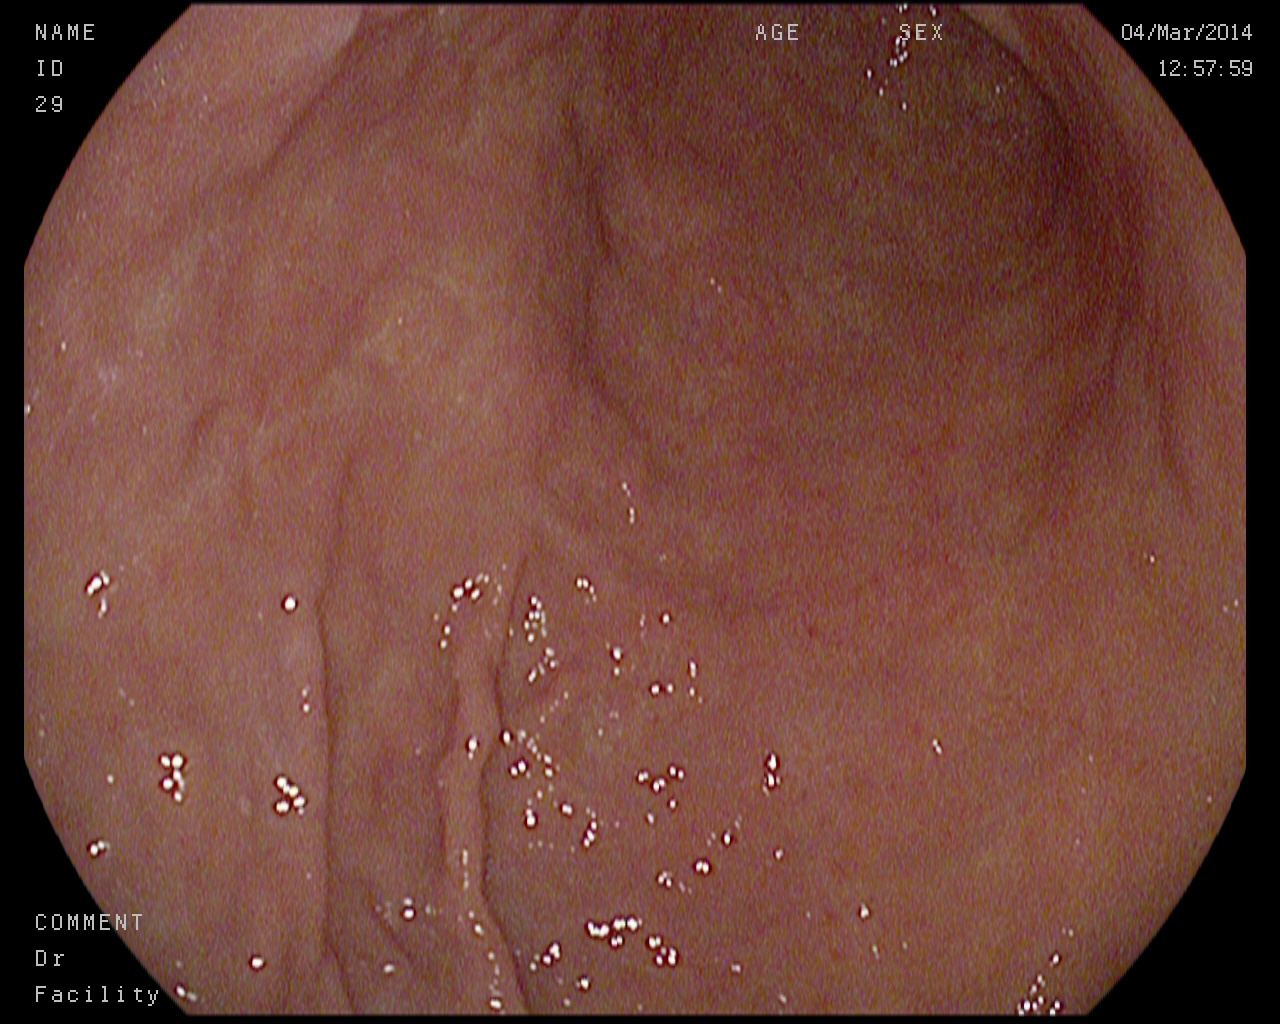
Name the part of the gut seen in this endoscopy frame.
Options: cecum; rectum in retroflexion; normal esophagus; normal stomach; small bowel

normal stomach